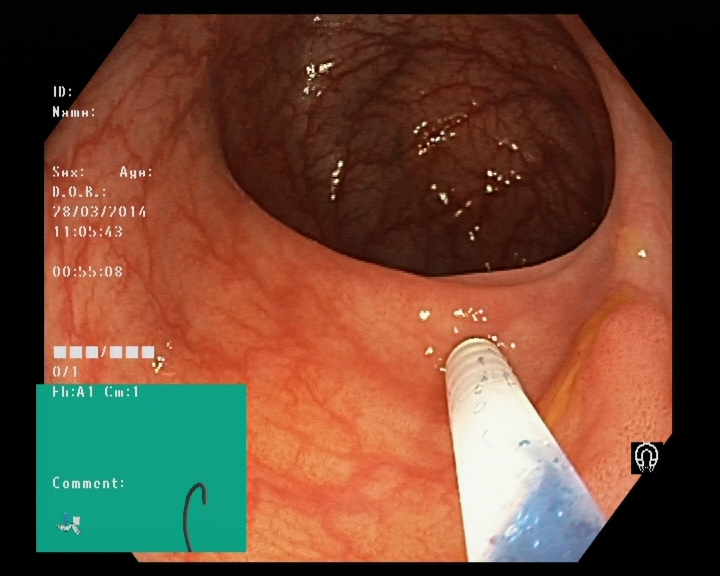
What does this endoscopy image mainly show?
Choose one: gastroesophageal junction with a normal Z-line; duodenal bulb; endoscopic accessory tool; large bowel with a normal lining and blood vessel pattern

endoscopic accessory tool